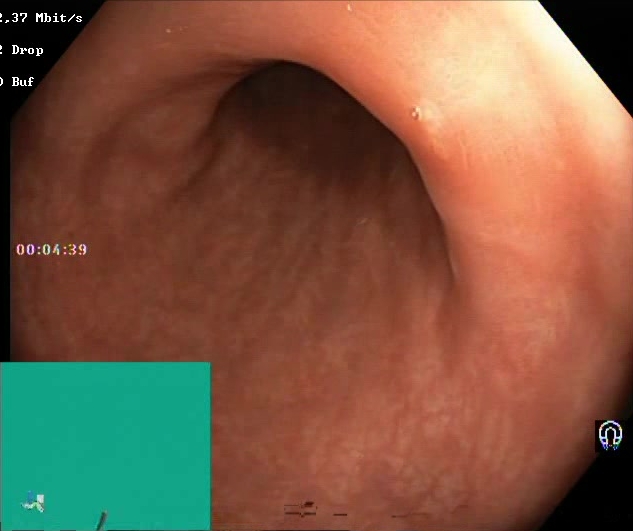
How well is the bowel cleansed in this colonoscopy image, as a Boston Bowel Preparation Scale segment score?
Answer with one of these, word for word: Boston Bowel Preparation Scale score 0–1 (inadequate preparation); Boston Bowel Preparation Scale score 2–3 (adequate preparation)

Boston Bowel Preparation Scale score 2–3 (adequate preparation)